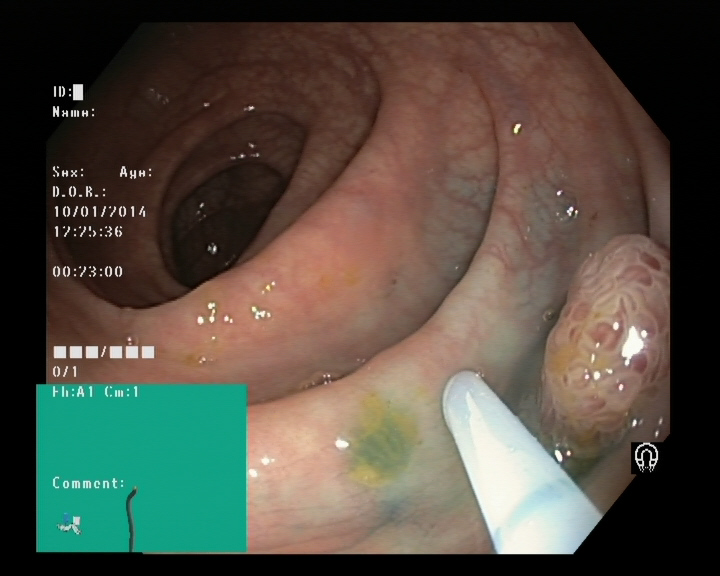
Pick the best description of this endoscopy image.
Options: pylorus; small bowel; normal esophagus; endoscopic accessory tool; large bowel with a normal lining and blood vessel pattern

endoscopic accessory tool